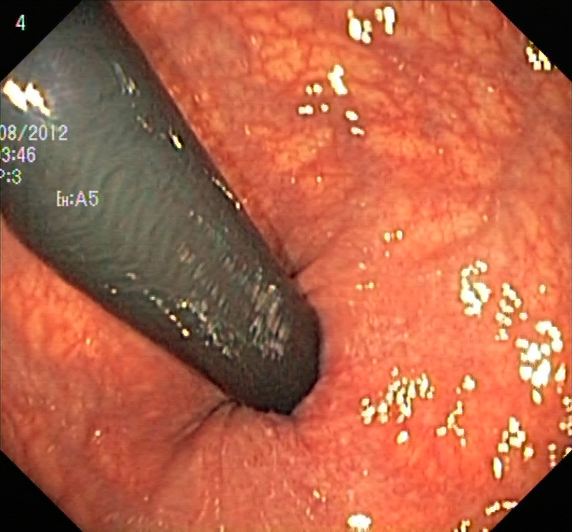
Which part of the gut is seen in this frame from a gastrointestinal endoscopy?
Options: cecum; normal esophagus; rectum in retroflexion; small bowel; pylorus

rectum in retroflexion